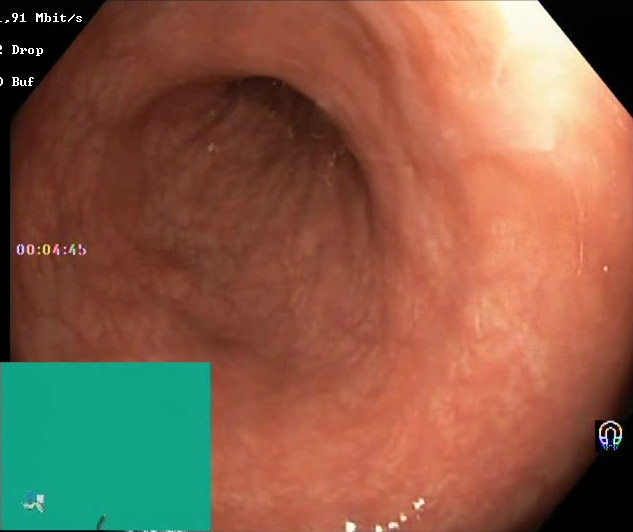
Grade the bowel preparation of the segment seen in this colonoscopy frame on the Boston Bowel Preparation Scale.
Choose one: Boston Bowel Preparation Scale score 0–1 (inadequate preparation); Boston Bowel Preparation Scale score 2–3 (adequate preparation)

Boston Bowel Preparation Scale score 2–3 (adequate preparation)